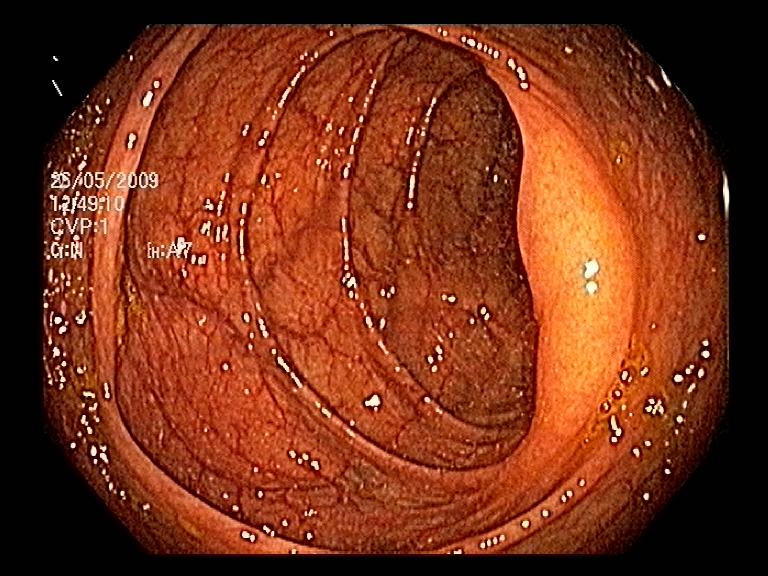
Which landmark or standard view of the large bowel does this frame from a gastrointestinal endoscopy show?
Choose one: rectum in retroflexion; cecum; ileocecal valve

ileocecal valve